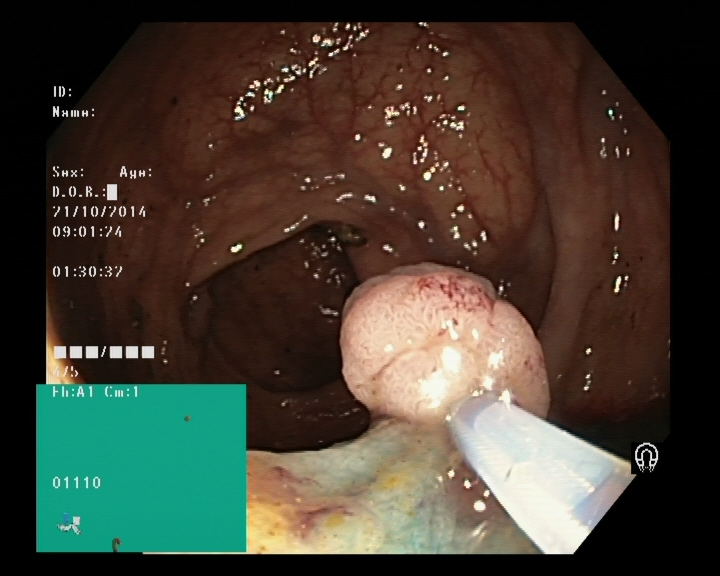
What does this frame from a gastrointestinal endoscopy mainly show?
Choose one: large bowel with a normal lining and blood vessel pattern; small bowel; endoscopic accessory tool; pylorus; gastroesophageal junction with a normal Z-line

endoscopic accessory tool